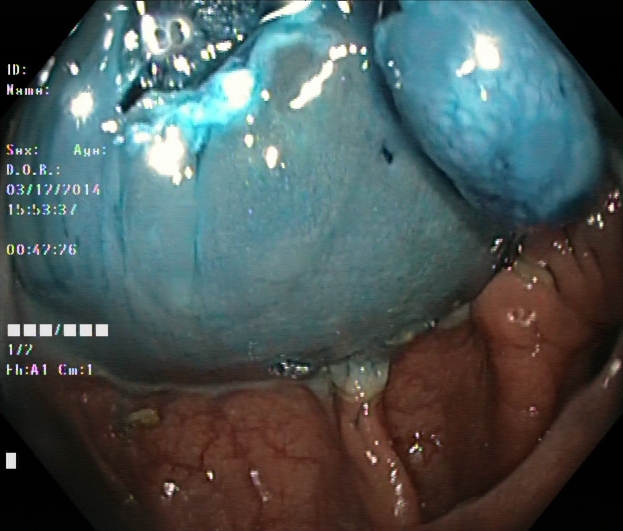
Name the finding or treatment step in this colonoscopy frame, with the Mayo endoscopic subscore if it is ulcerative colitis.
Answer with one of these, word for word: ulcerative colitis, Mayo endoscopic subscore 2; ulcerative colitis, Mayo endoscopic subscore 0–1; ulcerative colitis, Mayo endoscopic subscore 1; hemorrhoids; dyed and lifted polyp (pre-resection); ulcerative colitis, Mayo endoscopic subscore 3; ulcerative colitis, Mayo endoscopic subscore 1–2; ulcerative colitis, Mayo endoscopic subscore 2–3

dyed and lifted polyp (pre-resection)